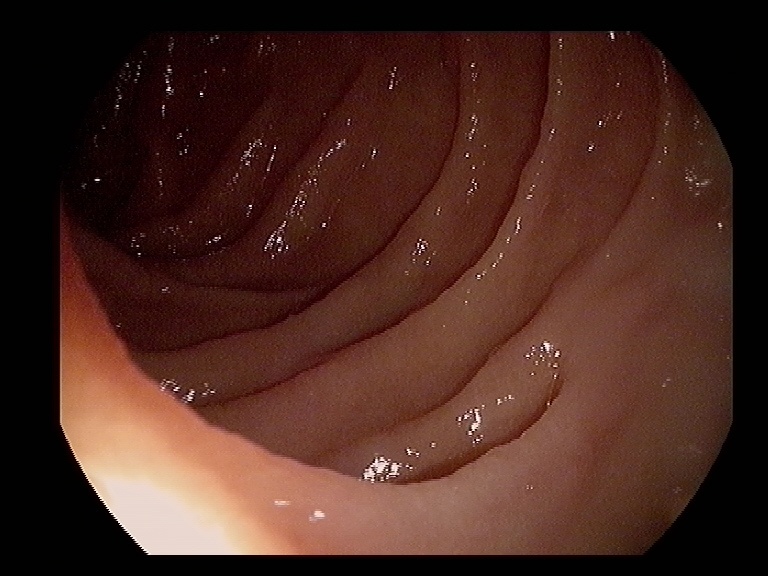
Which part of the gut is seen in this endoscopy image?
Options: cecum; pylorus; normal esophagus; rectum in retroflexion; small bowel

small bowel